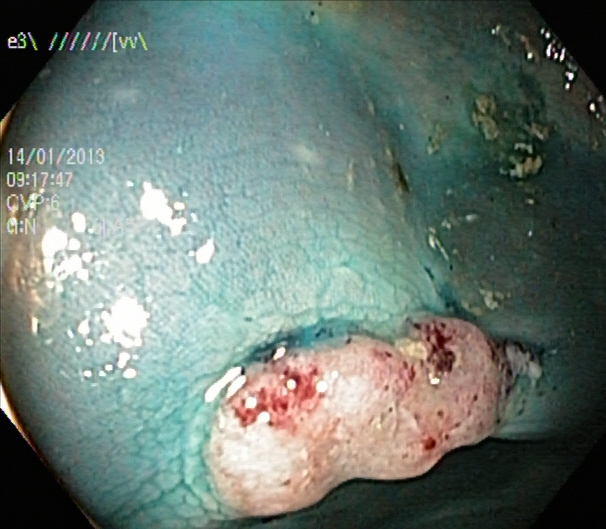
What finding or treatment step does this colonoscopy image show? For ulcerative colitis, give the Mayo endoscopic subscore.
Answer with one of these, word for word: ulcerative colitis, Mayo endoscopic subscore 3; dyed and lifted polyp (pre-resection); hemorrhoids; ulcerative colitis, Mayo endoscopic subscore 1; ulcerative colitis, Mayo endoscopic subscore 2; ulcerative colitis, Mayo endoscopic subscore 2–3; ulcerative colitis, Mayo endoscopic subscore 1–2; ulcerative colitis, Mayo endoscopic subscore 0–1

dyed and lifted polyp (pre-resection)